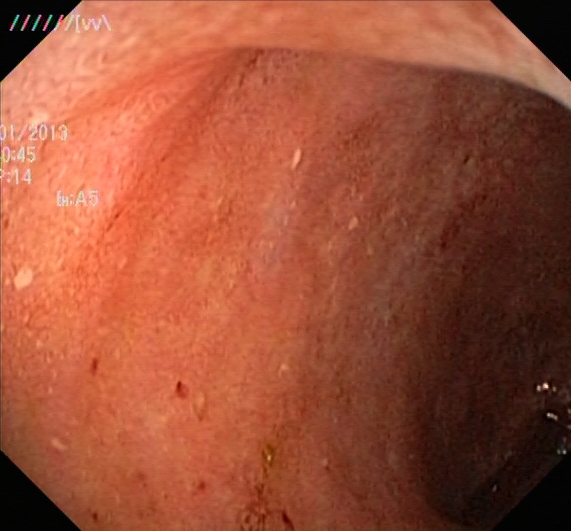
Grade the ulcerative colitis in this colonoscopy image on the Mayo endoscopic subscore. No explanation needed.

ulcerative colitis, Mayo endoscopic subscore 2